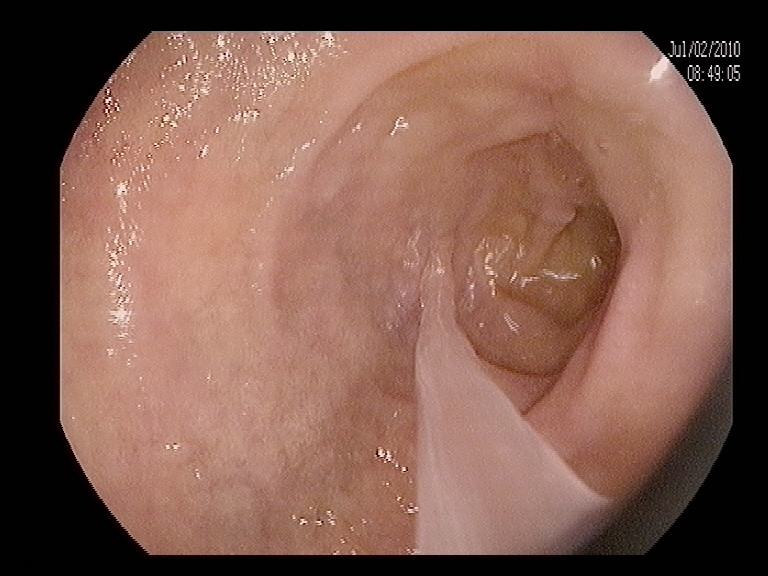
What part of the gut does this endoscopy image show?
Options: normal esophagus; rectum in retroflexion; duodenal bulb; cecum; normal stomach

duodenal bulb